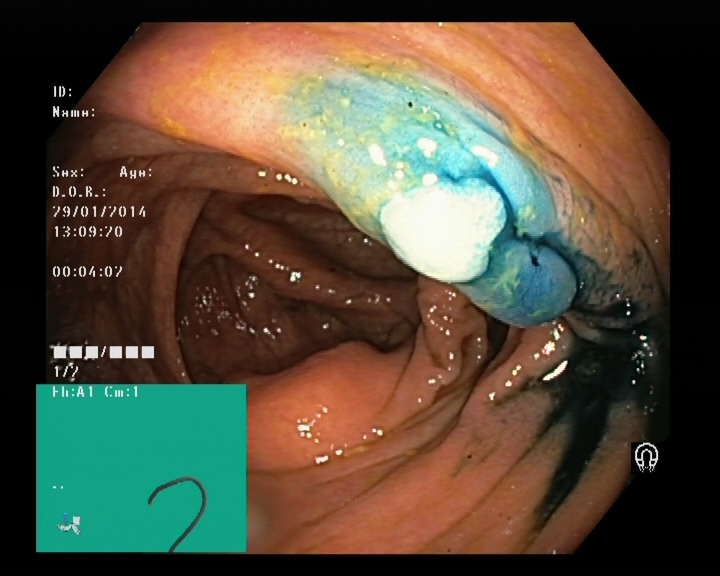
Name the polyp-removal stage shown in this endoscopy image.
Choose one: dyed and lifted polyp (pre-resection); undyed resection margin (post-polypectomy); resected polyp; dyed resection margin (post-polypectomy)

dyed and lifted polyp (pre-resection)